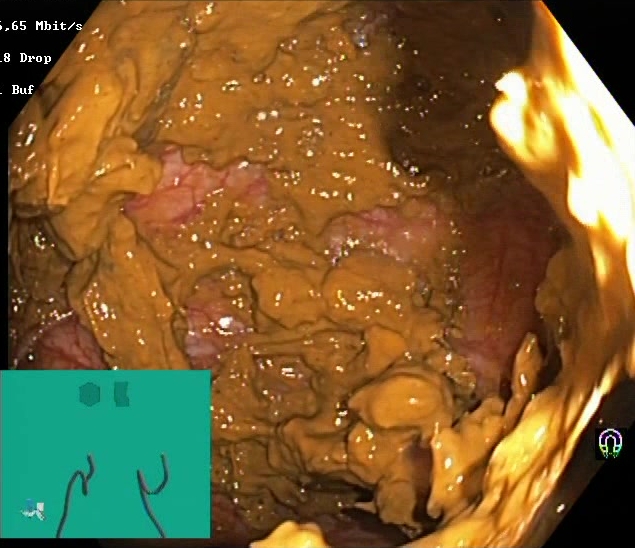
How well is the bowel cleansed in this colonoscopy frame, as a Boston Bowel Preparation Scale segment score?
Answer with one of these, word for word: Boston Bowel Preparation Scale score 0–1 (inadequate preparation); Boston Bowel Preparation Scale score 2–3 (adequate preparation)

Boston Bowel Preparation Scale score 0–1 (inadequate preparation)